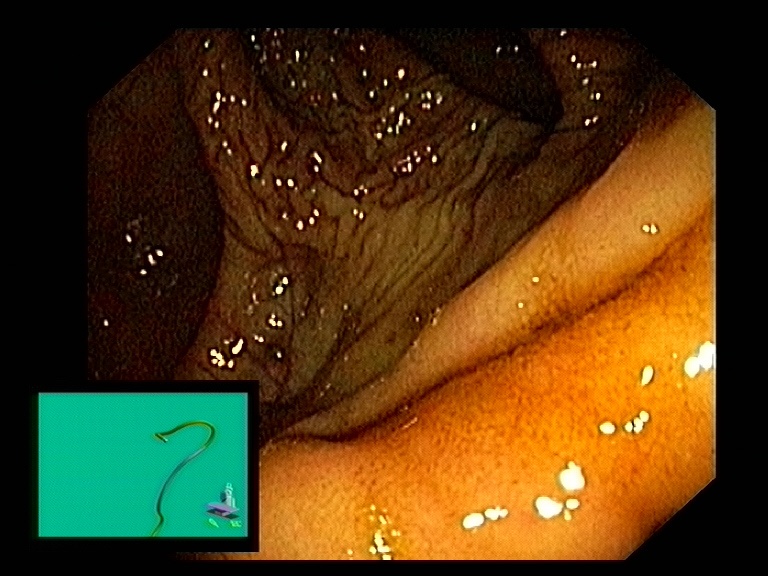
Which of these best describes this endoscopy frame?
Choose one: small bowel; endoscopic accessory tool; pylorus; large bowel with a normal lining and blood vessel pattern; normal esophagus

large bowel with a normal lining and blood vessel pattern